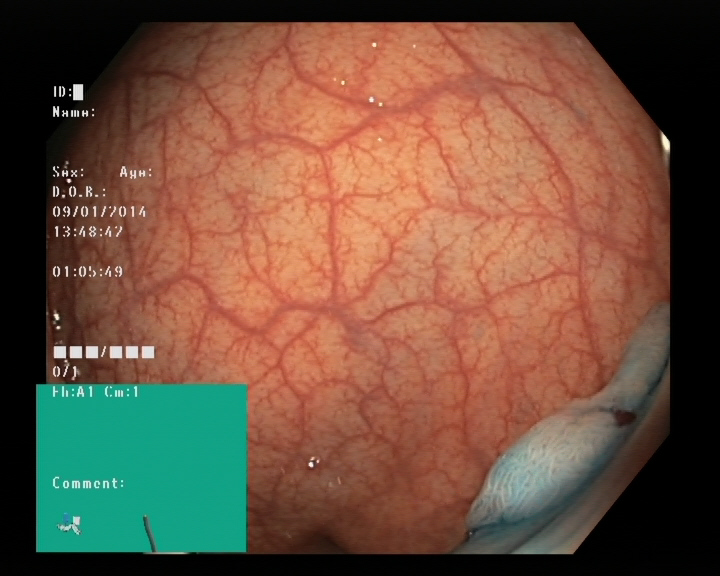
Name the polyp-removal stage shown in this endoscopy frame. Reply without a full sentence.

dyed and lifted polyp (pre-resection)